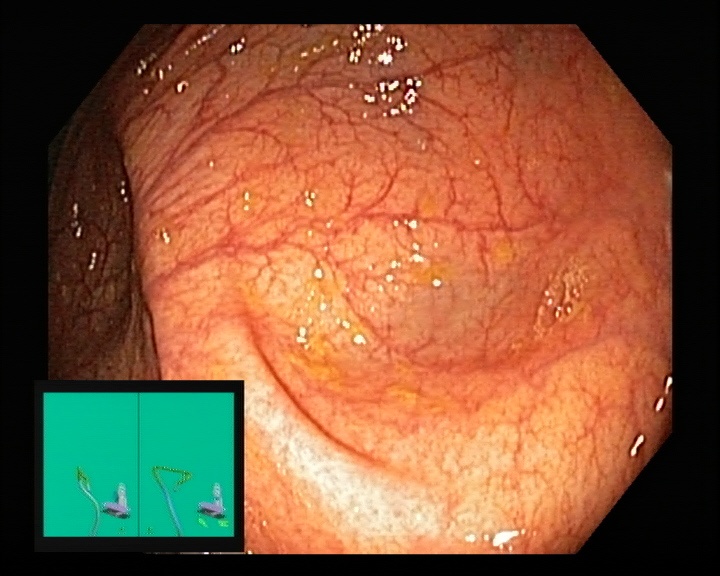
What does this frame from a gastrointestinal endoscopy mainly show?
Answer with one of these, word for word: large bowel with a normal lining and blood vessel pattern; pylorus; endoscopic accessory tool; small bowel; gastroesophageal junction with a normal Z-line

large bowel with a normal lining and blood vessel pattern